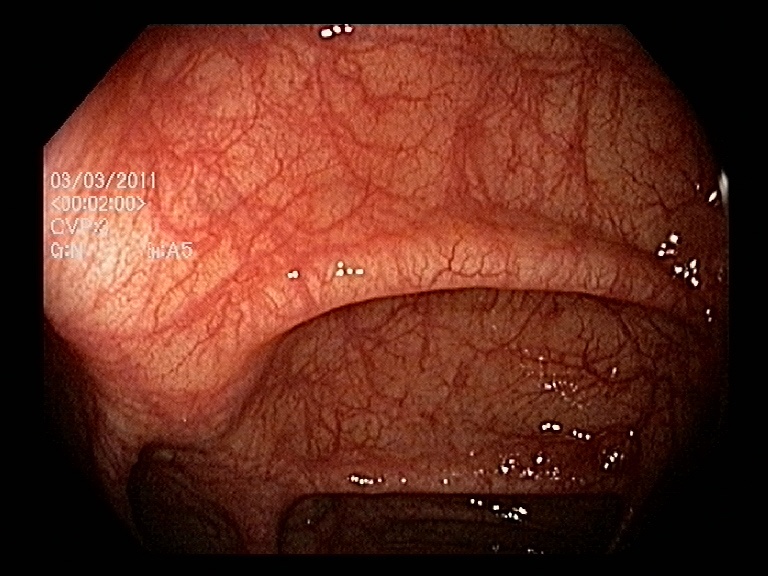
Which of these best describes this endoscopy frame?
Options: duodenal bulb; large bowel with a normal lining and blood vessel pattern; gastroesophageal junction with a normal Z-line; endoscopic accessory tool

large bowel with a normal lining and blood vessel pattern